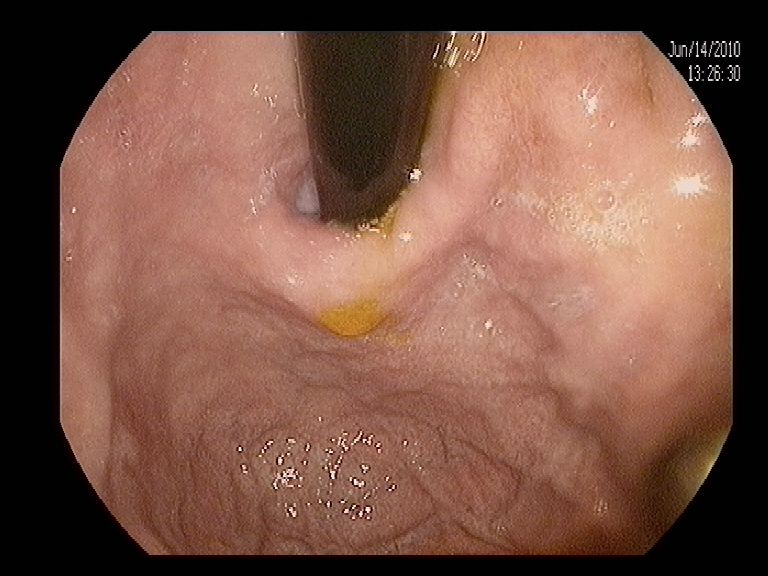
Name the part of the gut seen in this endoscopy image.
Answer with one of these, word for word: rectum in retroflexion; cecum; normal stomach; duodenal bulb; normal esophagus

normal stomach